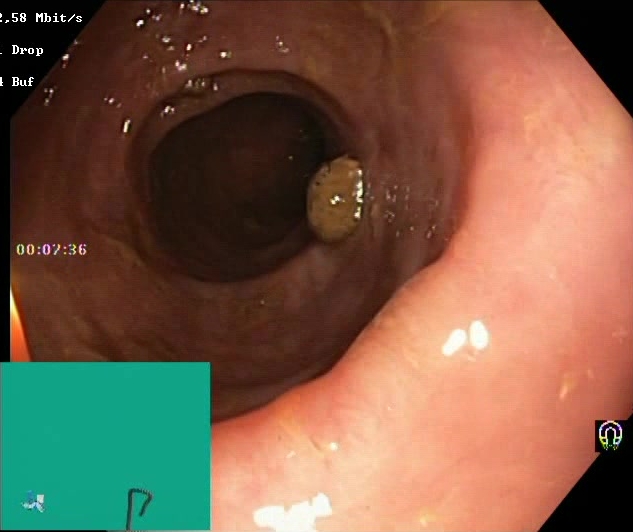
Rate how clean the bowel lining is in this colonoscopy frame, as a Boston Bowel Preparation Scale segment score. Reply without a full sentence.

Boston Bowel Preparation Scale score 2–3 (adequate preparation)